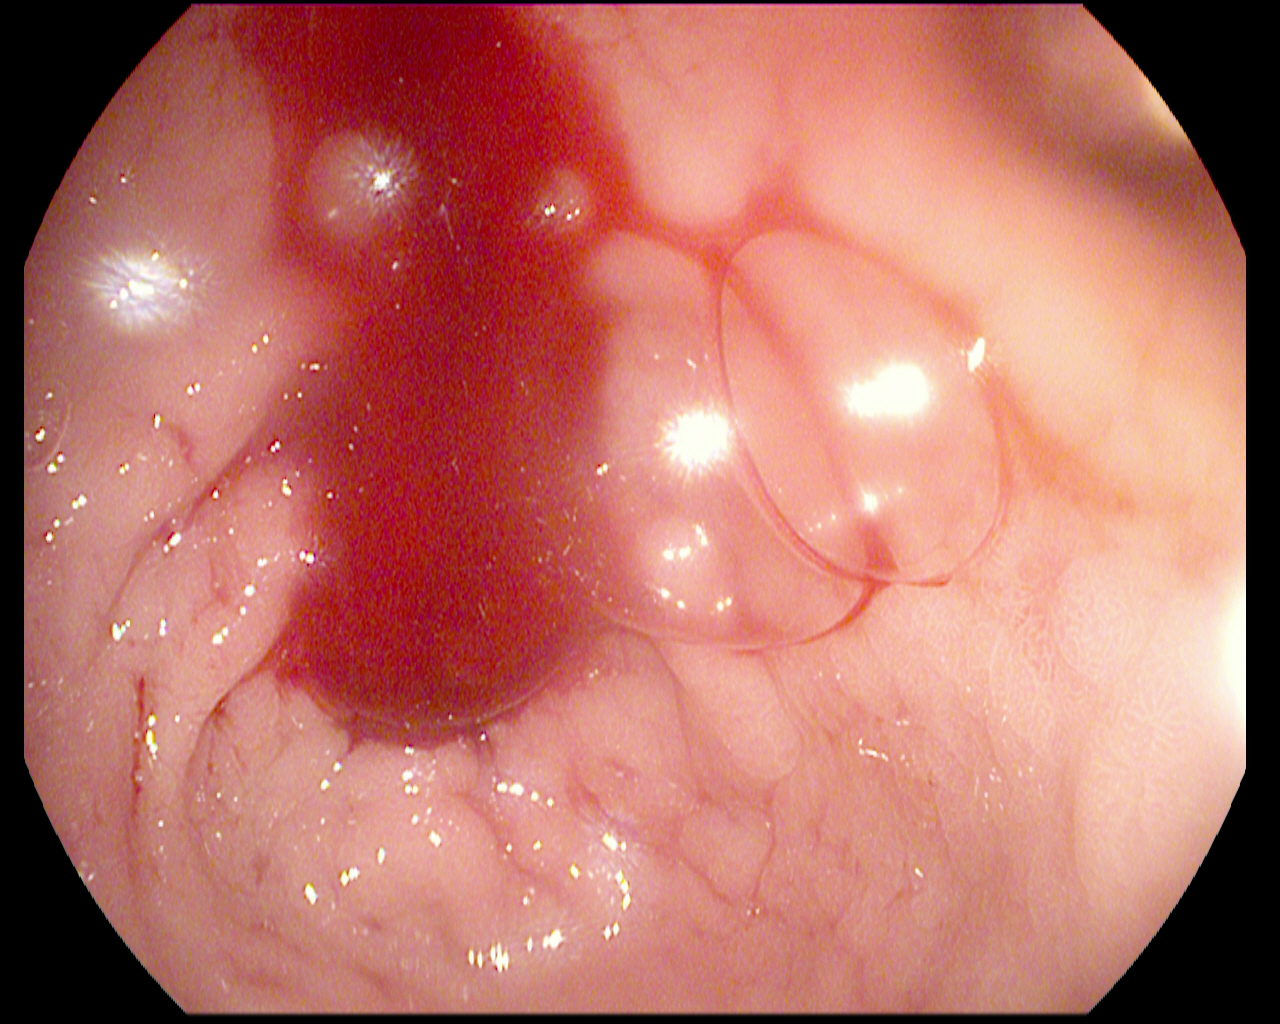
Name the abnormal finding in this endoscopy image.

blood in the lumen